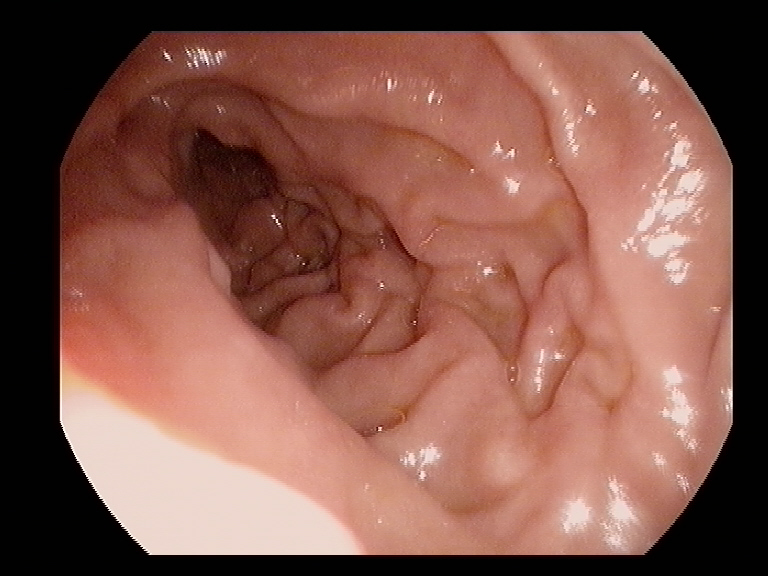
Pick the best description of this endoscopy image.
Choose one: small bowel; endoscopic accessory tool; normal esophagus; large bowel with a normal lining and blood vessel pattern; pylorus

small bowel